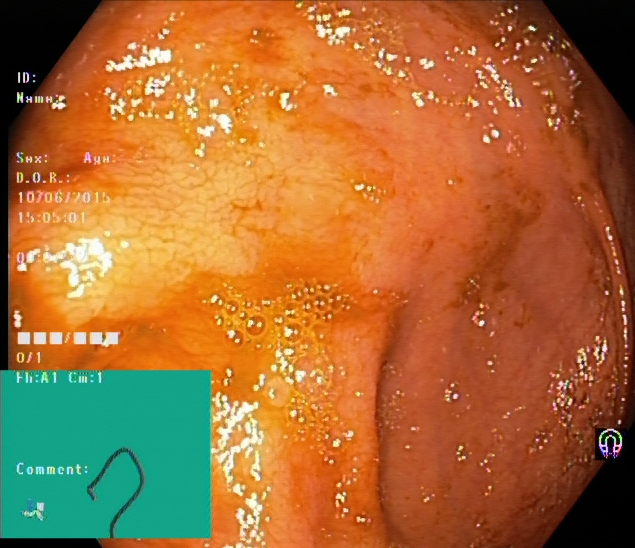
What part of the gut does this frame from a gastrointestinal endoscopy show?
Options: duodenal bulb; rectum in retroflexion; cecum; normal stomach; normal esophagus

cecum